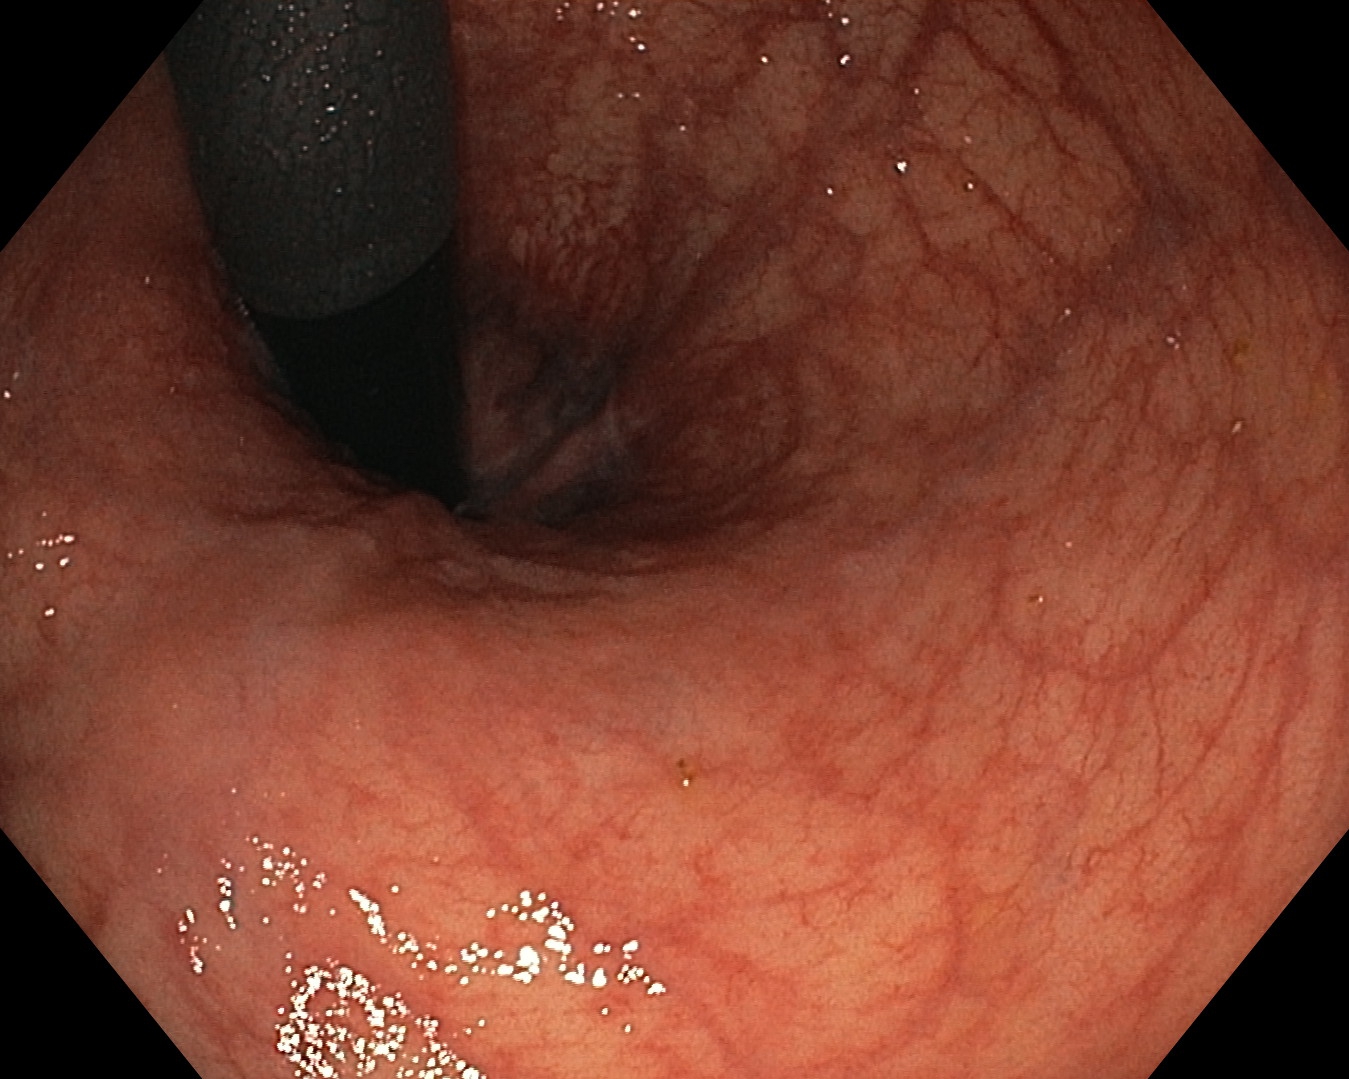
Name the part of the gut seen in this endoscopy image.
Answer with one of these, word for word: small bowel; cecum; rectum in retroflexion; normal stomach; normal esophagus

rectum in retroflexion